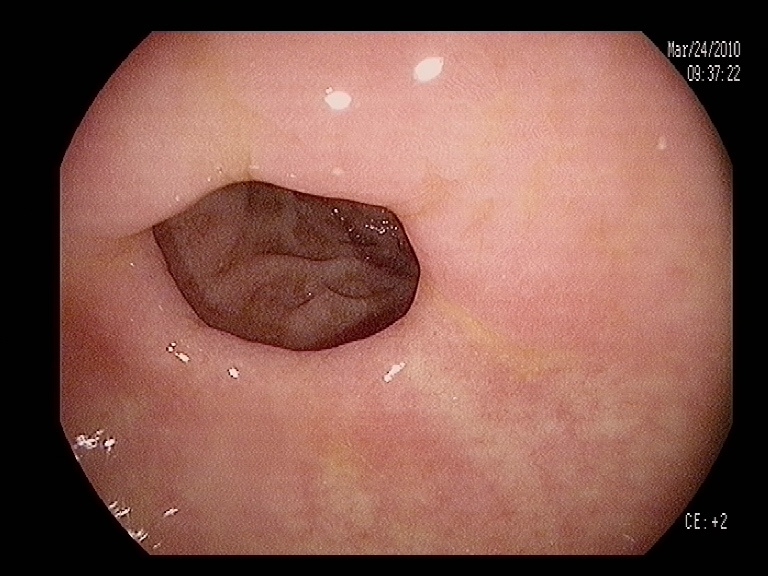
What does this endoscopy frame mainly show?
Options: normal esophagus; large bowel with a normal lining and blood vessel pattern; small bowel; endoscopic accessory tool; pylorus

pylorus